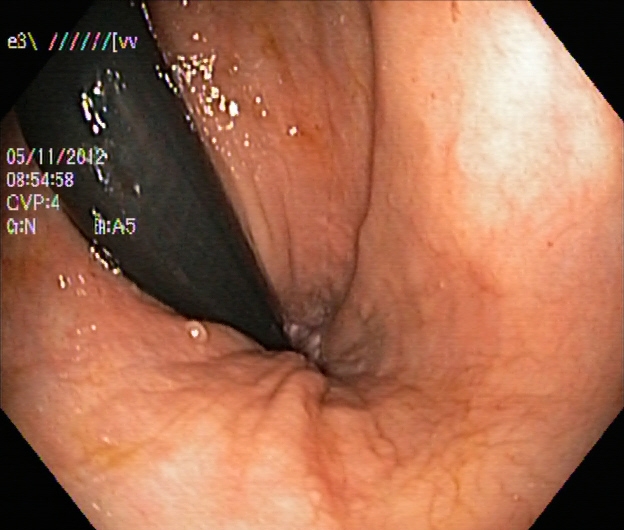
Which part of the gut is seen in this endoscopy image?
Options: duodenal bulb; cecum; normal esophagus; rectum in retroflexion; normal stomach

rectum in retroflexion